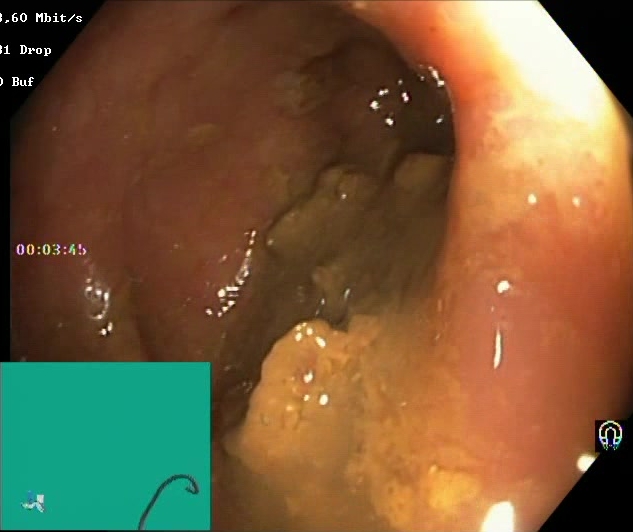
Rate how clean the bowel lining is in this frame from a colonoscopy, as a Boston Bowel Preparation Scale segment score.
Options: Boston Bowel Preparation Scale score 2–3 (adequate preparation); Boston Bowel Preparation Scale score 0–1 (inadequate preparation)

Boston Bowel Preparation Scale score 0–1 (inadequate preparation)